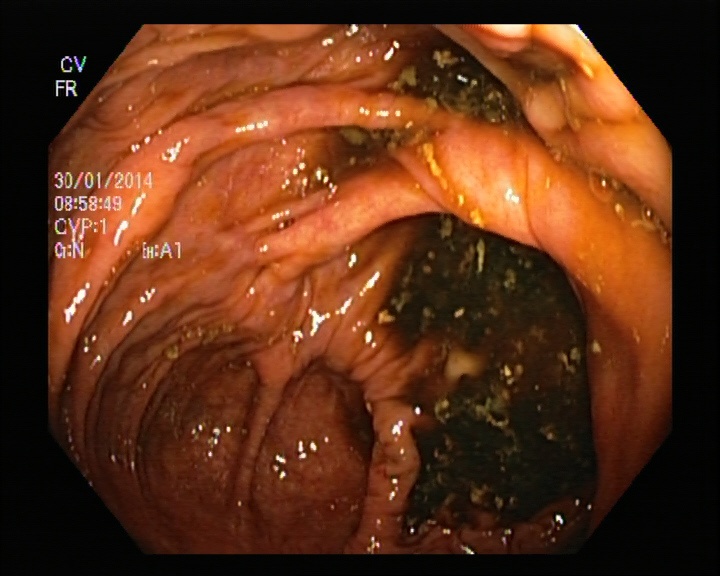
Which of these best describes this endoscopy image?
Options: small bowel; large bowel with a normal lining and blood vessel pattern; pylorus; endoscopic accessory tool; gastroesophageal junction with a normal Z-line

large bowel with a normal lining and blood vessel pattern